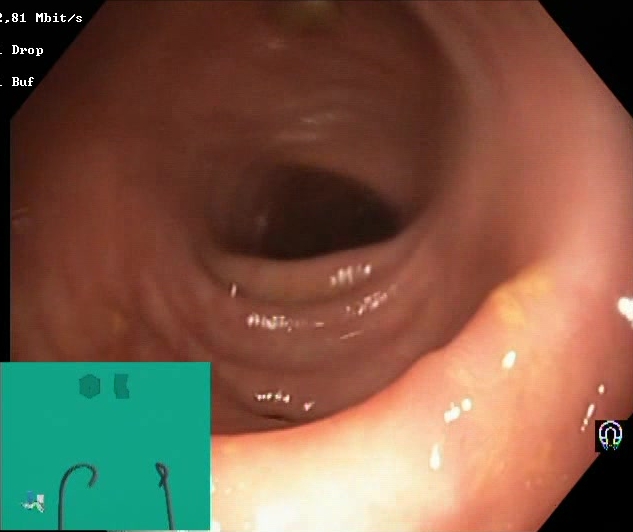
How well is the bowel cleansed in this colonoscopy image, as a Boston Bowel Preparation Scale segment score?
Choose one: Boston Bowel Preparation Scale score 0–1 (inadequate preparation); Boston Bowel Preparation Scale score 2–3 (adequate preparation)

Boston Bowel Preparation Scale score 2–3 (adequate preparation)